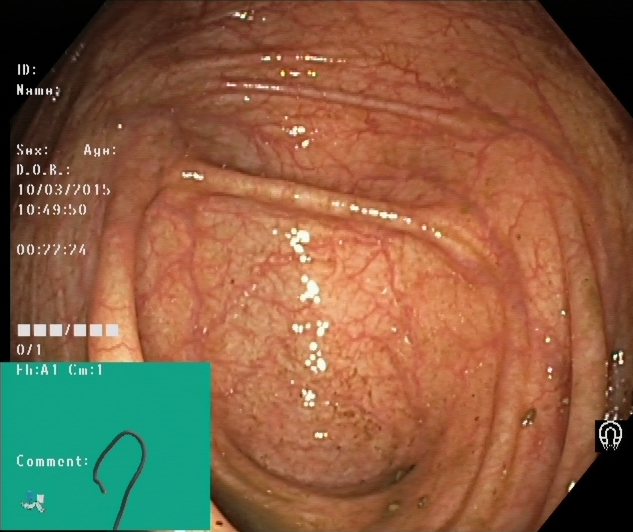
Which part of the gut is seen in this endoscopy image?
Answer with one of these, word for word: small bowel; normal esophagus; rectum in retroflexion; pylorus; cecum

cecum